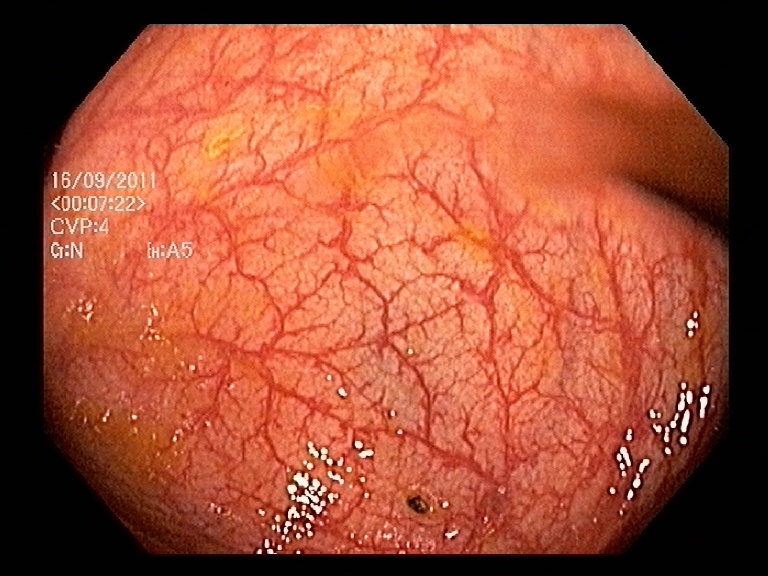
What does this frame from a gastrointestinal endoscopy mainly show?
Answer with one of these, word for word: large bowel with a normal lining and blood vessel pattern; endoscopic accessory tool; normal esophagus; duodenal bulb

large bowel with a normal lining and blood vessel pattern